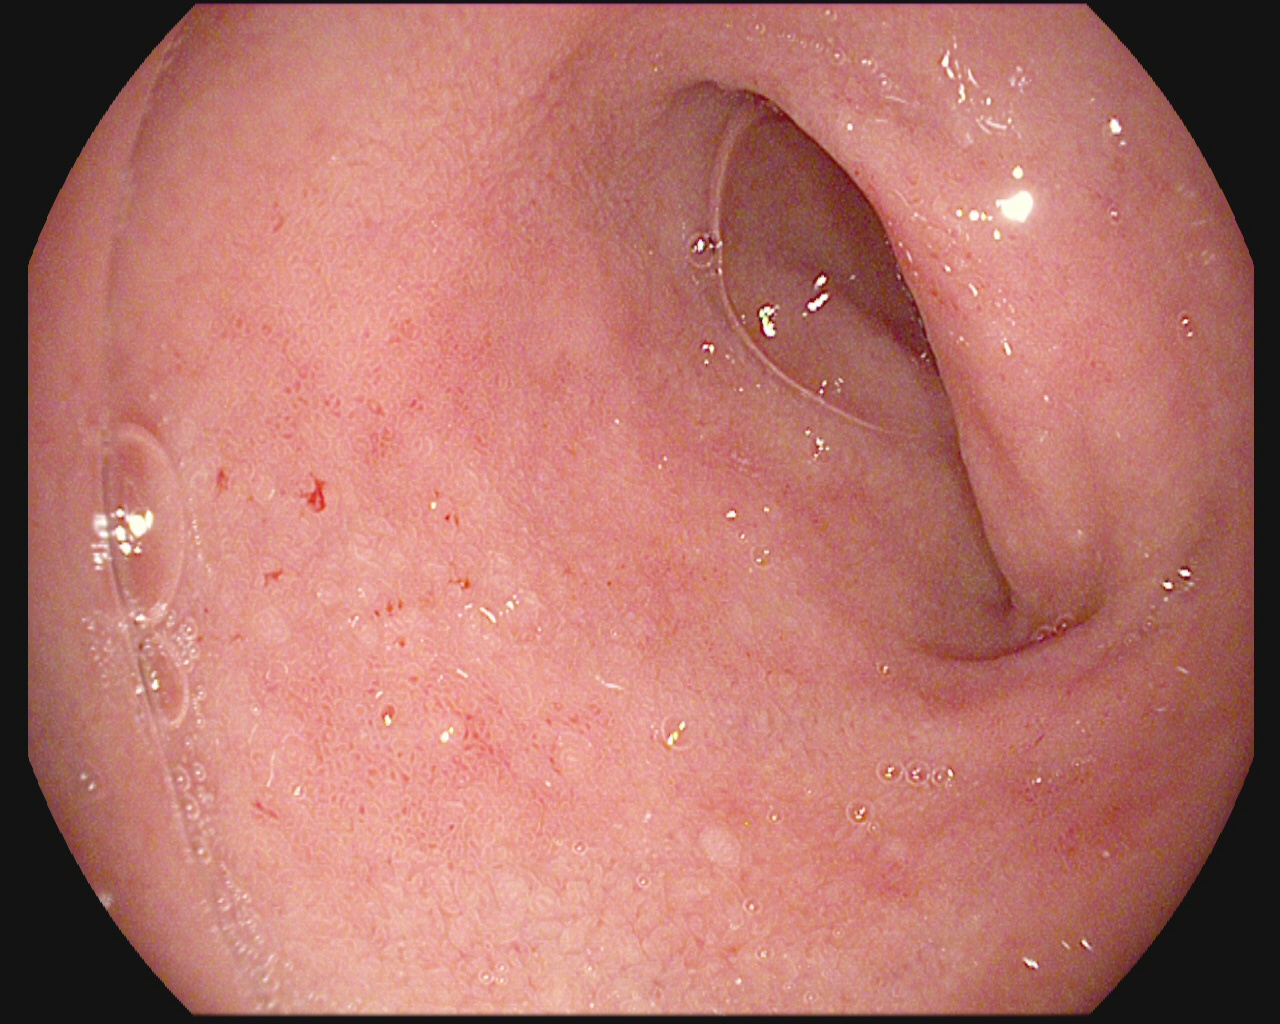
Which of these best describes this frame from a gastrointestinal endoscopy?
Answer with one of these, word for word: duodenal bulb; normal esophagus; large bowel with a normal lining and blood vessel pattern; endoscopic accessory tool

duodenal bulb